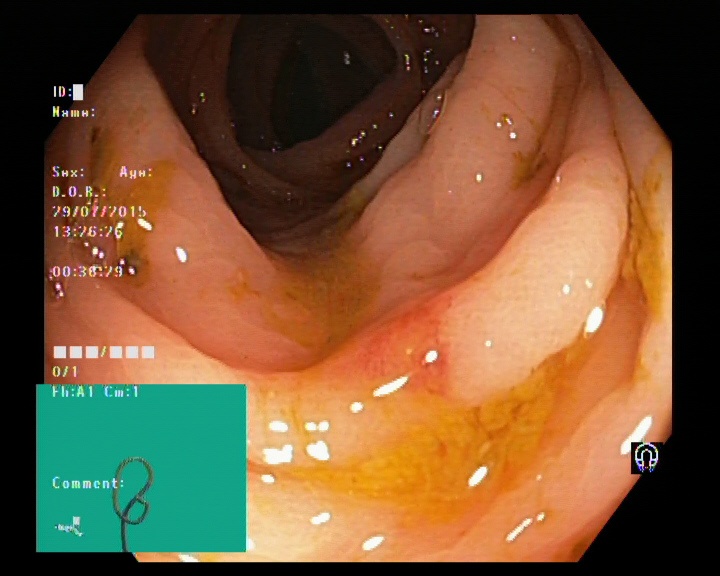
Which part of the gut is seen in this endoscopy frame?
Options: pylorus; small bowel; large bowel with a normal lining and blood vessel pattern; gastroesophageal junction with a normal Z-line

large bowel with a normal lining and blood vessel pattern